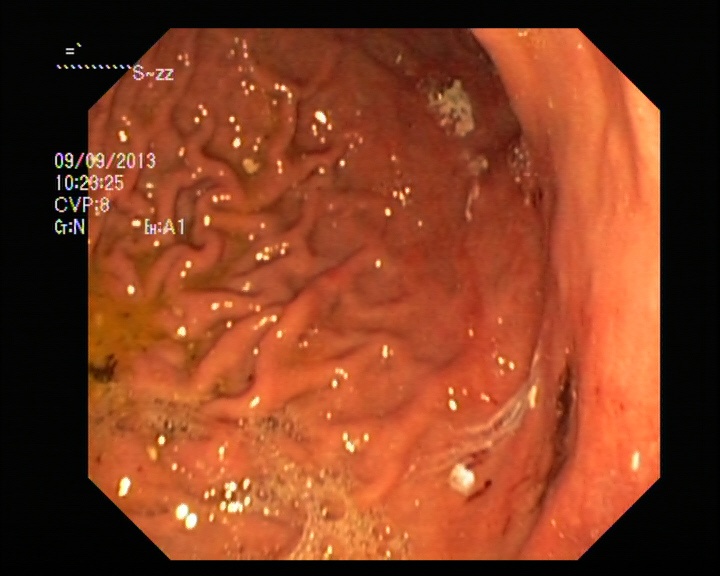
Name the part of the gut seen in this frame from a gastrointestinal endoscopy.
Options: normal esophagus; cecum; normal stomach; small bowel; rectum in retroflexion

normal stomach